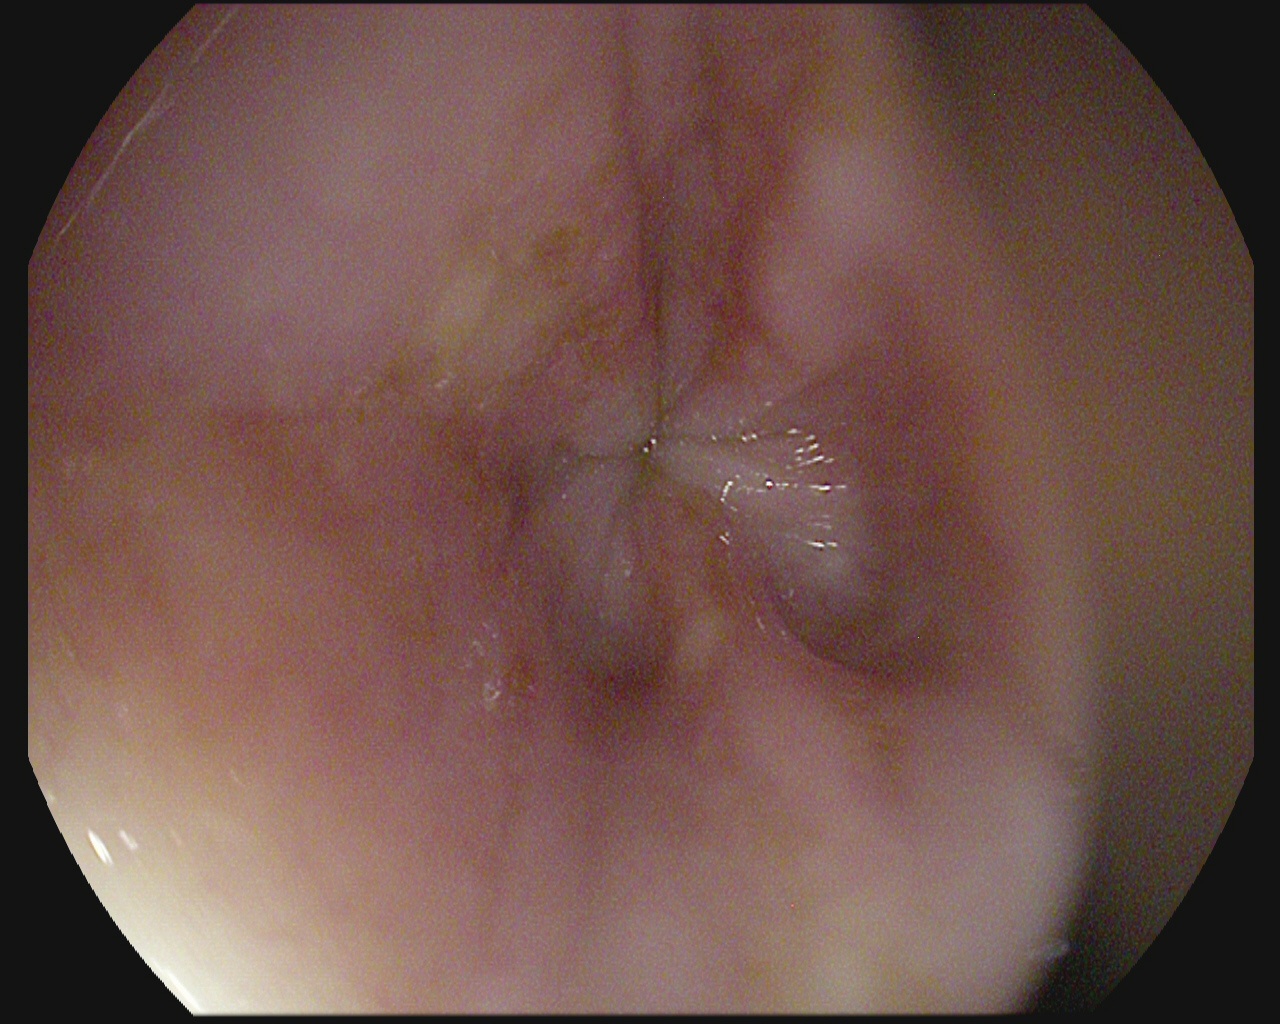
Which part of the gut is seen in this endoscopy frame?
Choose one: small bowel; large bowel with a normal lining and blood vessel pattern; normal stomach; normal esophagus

normal esophagus